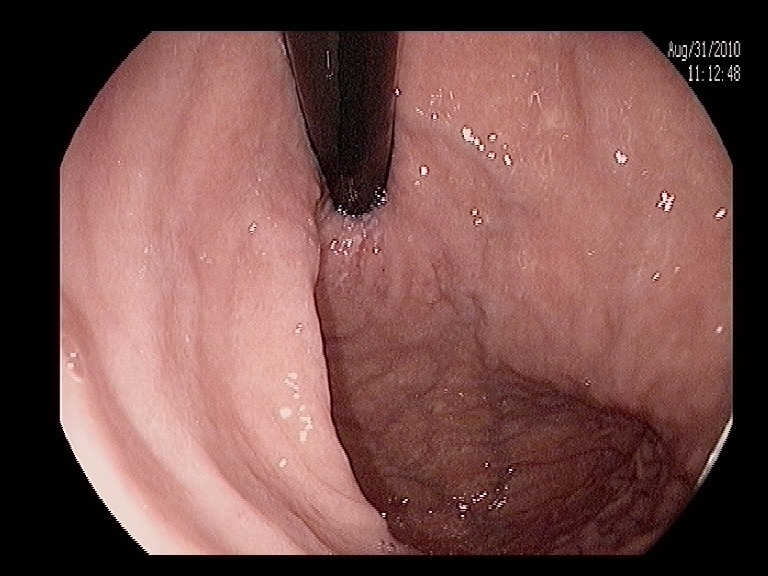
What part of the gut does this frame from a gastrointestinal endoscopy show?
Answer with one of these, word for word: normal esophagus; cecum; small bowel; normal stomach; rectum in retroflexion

normal stomach